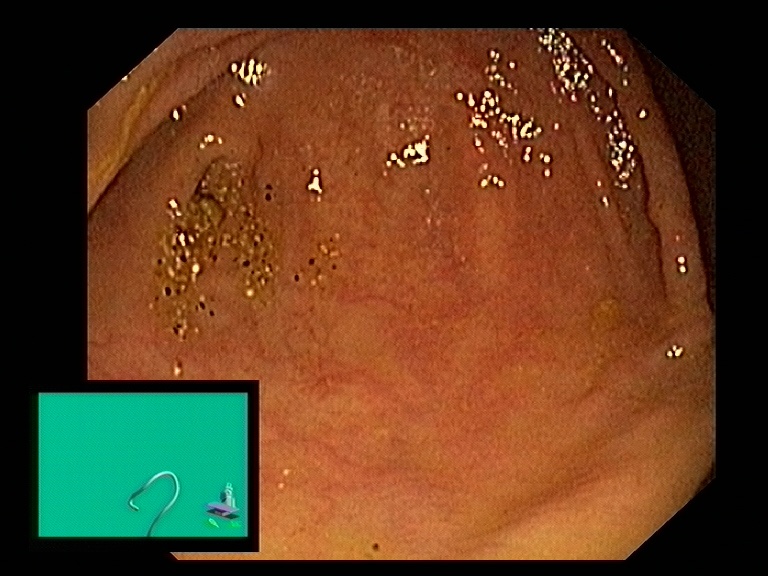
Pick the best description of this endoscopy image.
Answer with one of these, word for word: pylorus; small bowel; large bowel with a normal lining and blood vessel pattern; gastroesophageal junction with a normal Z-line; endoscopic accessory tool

large bowel with a normal lining and blood vessel pattern